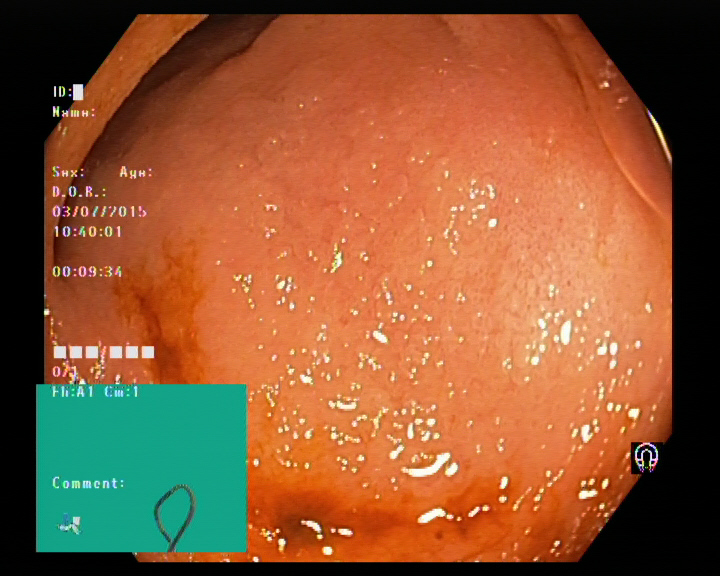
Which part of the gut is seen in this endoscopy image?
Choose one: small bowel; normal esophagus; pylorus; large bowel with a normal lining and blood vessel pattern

small bowel